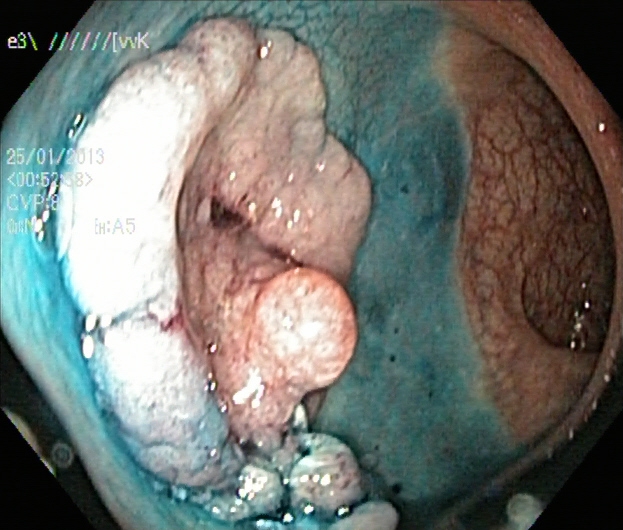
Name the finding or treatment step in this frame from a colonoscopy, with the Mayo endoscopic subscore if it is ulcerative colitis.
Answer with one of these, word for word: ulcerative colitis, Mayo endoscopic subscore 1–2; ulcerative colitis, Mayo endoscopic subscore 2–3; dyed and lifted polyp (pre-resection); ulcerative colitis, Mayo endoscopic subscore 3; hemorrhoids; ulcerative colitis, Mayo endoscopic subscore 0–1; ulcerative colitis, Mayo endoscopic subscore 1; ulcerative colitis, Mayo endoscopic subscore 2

dyed and lifted polyp (pre-resection)